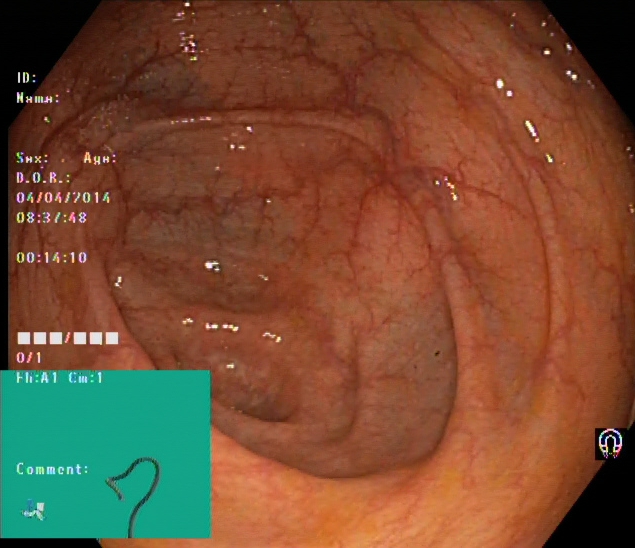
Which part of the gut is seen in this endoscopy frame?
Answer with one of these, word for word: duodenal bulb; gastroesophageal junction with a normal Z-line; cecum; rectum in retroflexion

cecum